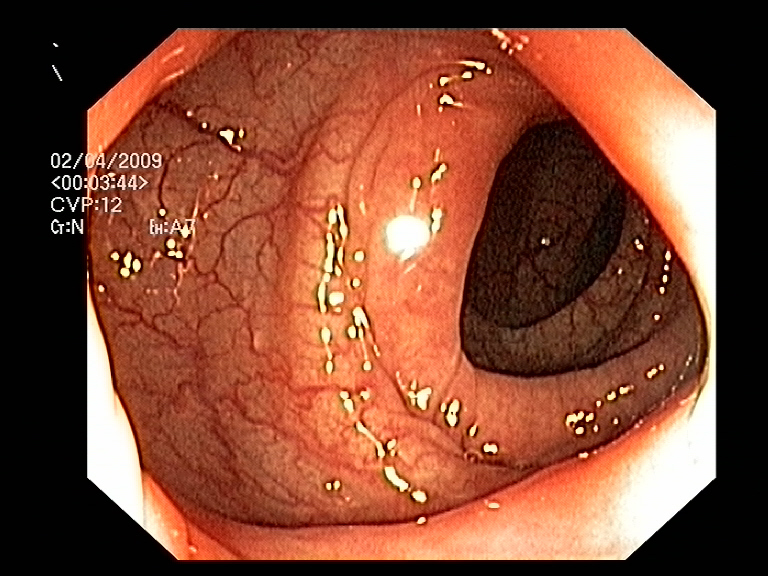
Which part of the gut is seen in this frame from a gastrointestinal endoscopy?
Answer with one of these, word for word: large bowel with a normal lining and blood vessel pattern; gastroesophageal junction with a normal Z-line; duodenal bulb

large bowel with a normal lining and blood vessel pattern